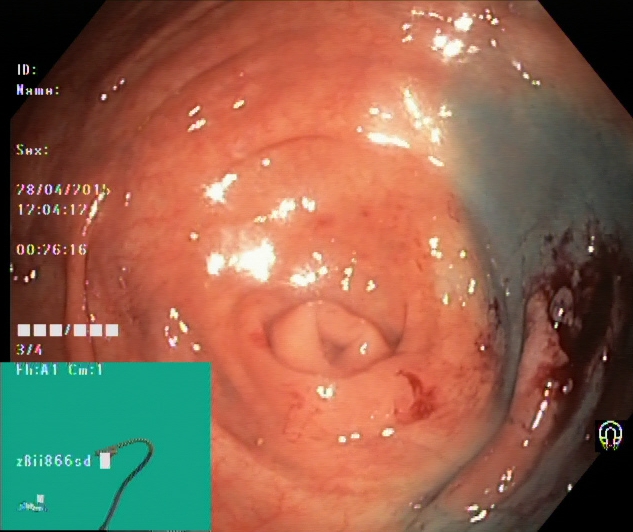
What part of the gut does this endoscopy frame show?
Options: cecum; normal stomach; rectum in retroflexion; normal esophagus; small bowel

cecum